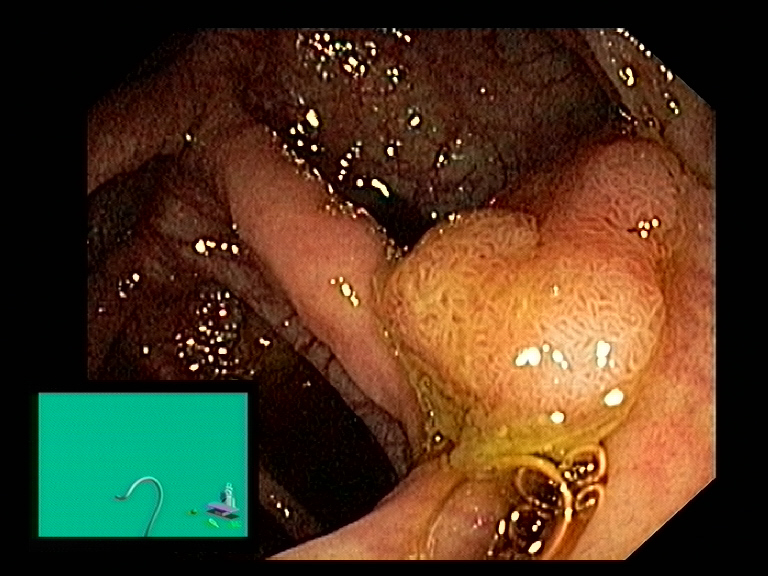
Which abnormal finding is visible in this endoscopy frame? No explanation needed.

colon polyp